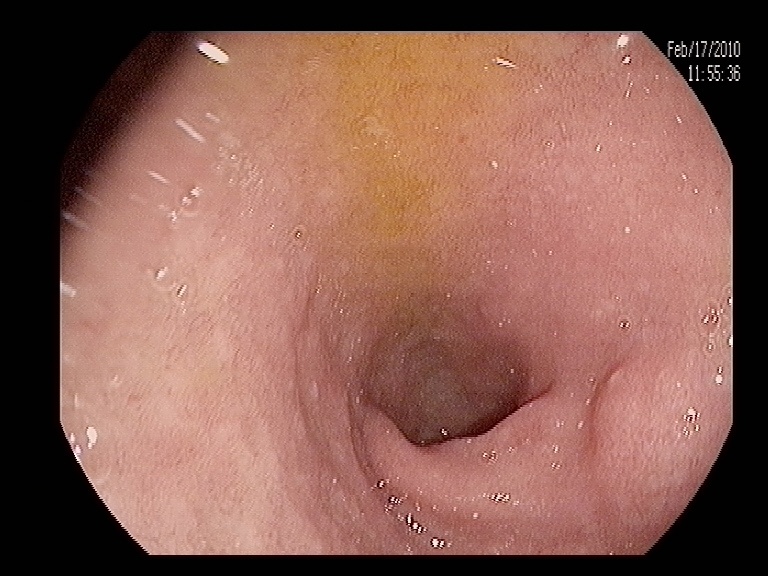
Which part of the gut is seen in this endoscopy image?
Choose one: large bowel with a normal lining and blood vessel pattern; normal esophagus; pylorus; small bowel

small bowel